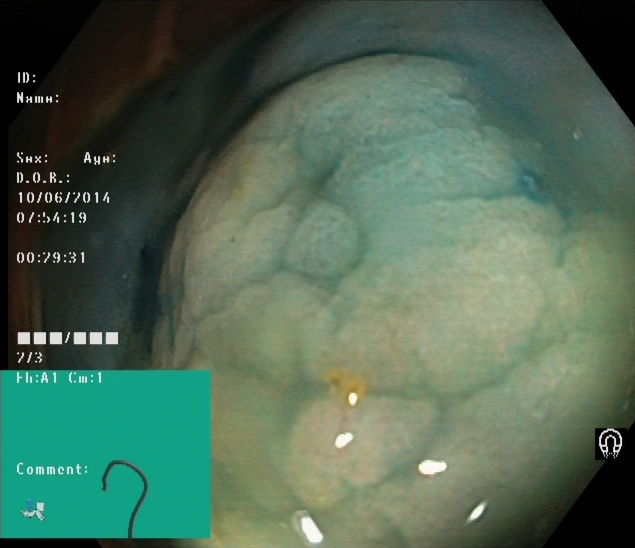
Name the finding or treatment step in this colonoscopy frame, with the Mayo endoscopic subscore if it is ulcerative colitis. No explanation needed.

dyed and lifted polyp (pre-resection)